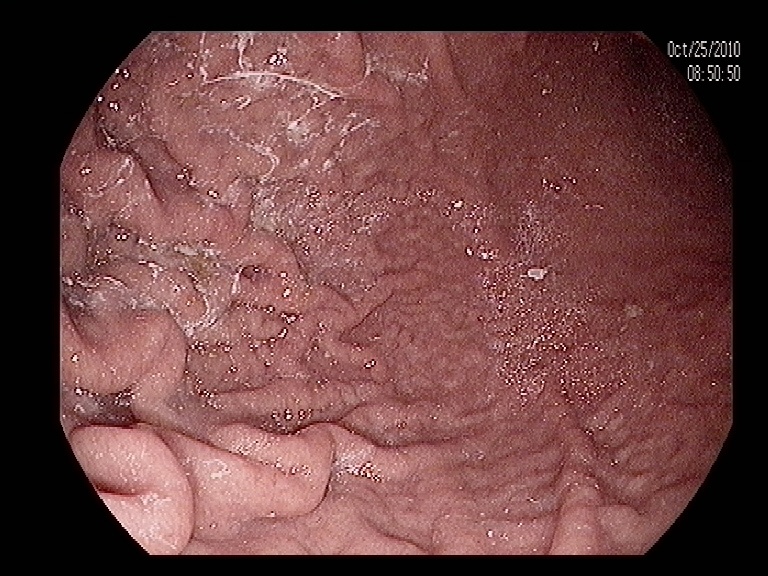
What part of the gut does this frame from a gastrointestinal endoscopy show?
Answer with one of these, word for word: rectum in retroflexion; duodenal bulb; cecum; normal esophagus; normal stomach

normal stomach